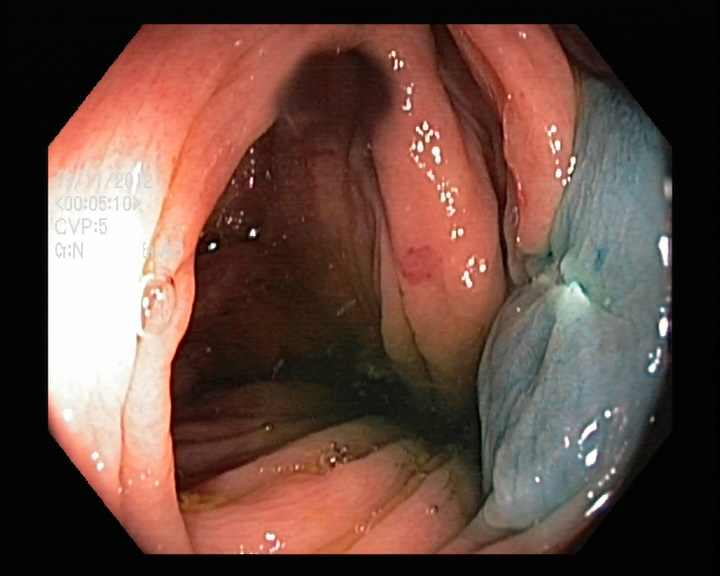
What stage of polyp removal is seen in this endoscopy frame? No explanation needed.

dyed resection margin (post-polypectomy)